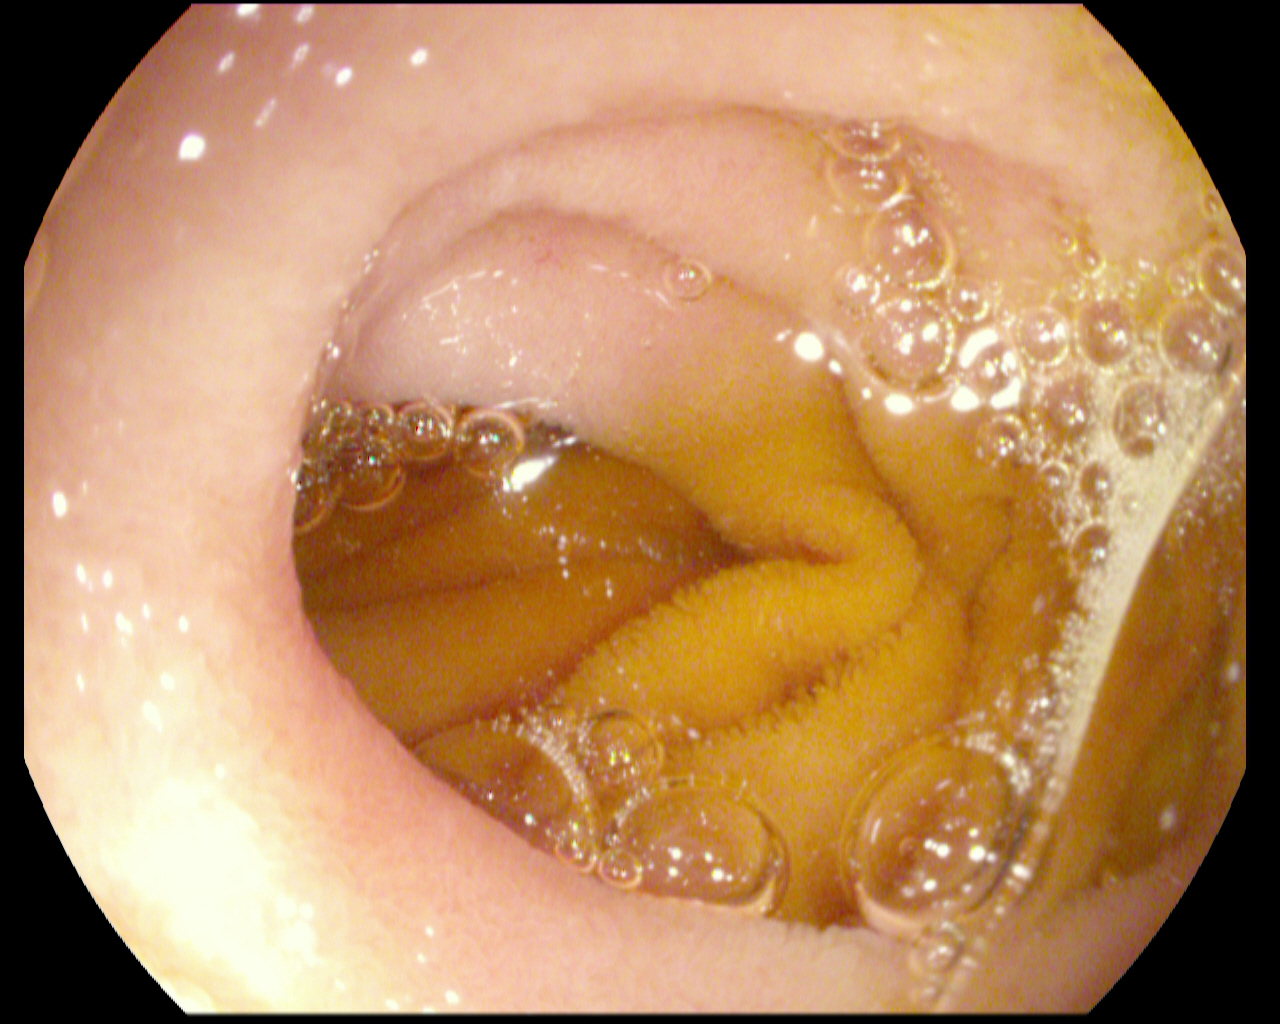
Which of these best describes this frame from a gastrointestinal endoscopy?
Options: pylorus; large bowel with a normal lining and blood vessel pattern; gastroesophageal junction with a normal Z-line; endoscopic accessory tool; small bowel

small bowel